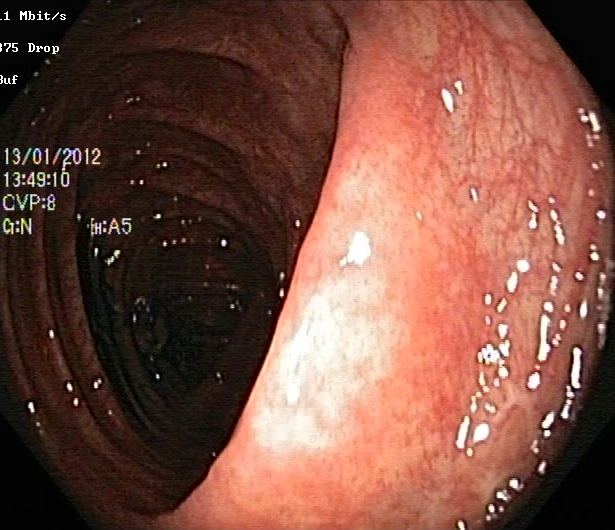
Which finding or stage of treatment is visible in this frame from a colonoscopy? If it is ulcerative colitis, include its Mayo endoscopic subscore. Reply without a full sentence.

ulcerative colitis, Mayo endoscopic subscore 1